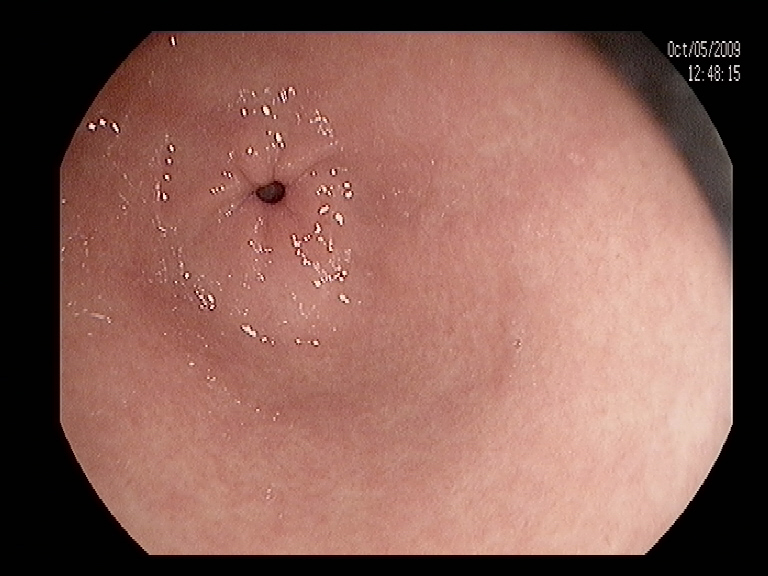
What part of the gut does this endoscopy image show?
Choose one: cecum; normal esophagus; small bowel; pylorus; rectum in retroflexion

pylorus